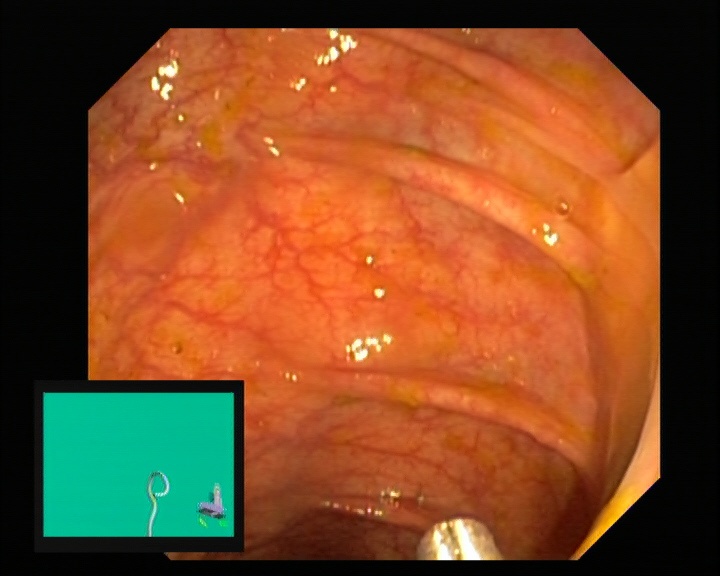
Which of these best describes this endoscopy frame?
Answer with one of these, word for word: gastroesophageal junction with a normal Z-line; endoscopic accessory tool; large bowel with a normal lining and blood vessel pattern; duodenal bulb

endoscopic accessory tool